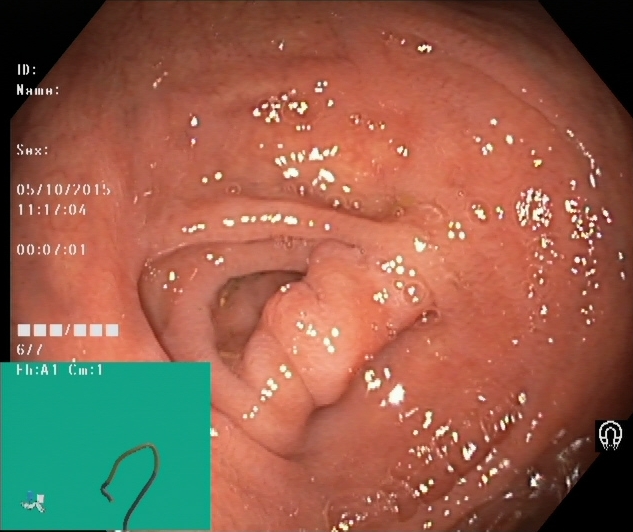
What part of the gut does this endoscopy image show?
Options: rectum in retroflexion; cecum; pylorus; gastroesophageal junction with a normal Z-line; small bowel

cecum